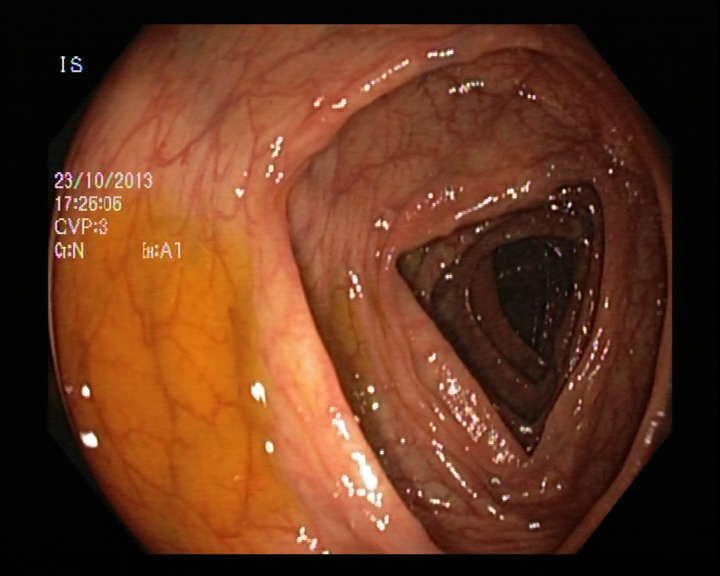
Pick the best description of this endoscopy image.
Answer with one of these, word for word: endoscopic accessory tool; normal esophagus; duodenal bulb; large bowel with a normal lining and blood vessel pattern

large bowel with a normal lining and blood vessel pattern